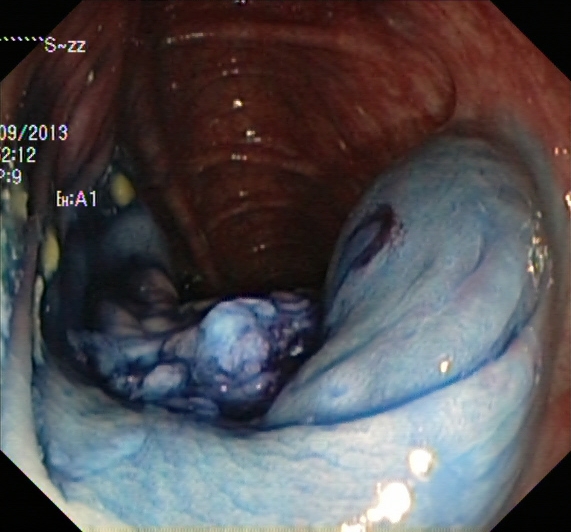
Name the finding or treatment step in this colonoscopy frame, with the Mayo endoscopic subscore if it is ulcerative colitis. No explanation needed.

dyed and lifted polyp (pre-resection)